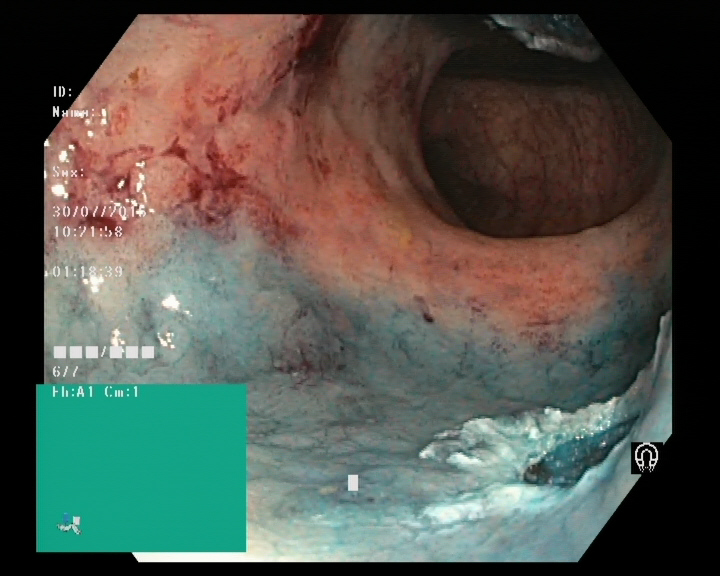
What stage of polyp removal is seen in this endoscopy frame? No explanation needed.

dyed resection margin (post-polypectomy)